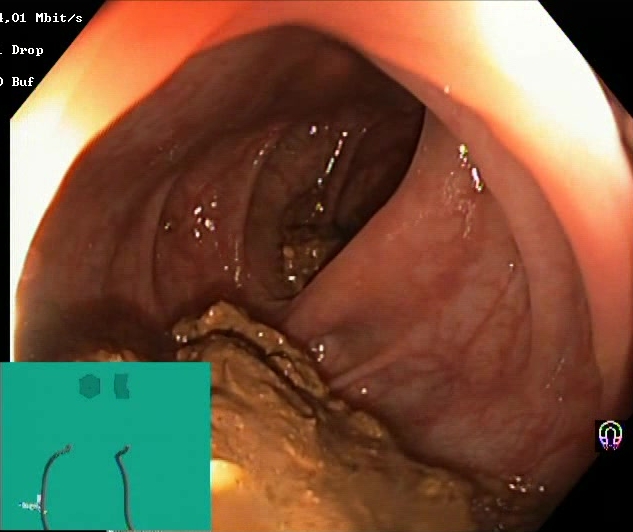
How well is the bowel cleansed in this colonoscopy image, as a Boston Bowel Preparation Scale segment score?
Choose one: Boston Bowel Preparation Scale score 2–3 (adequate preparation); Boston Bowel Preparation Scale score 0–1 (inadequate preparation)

Boston Bowel Preparation Scale score 0–1 (inadequate preparation)